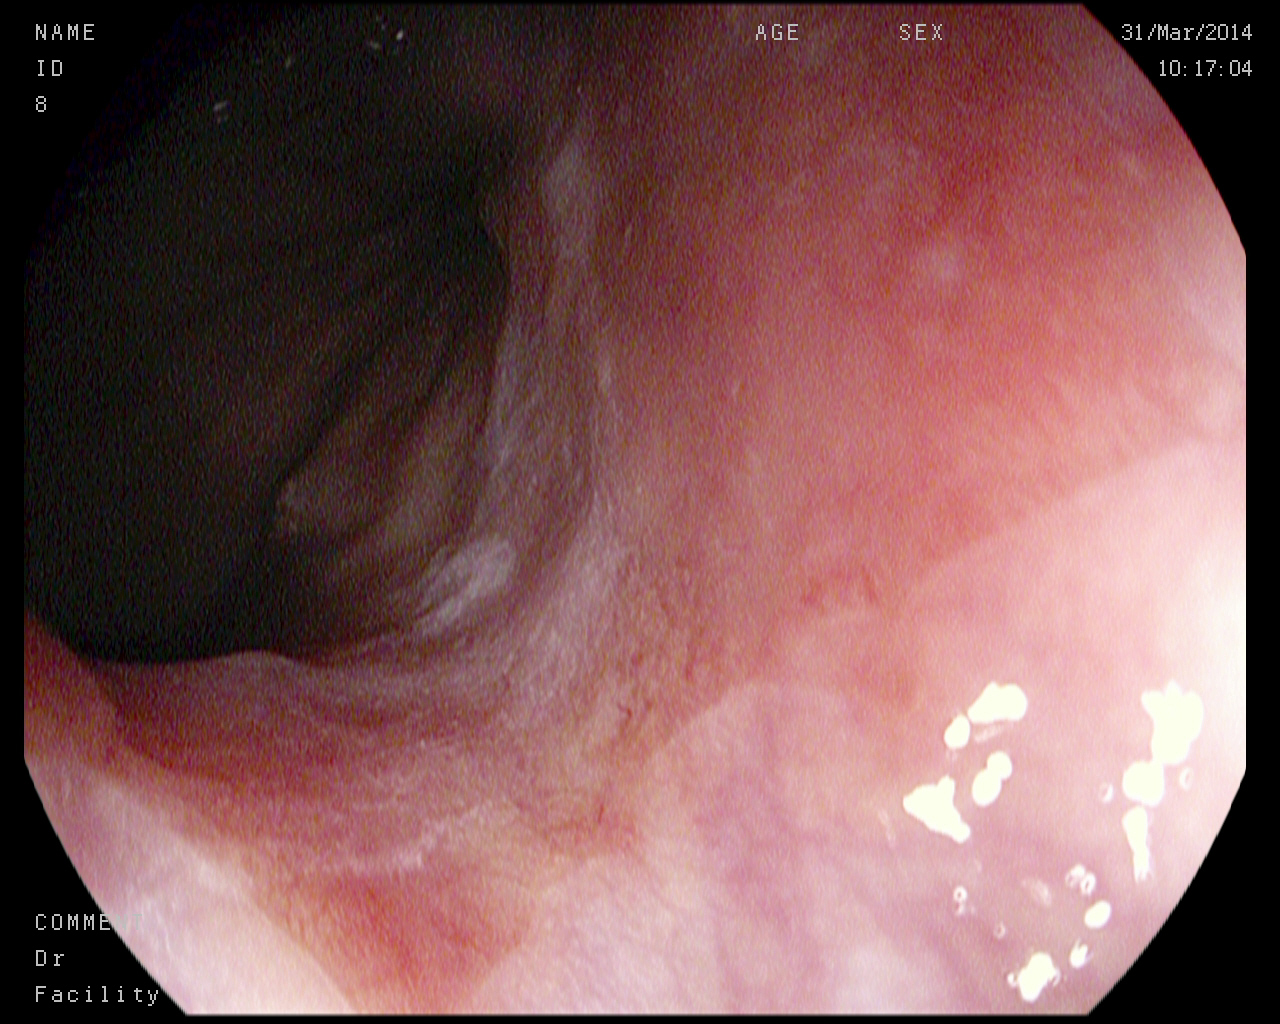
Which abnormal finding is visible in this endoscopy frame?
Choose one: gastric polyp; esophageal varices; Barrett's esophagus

Barrett's esophagus